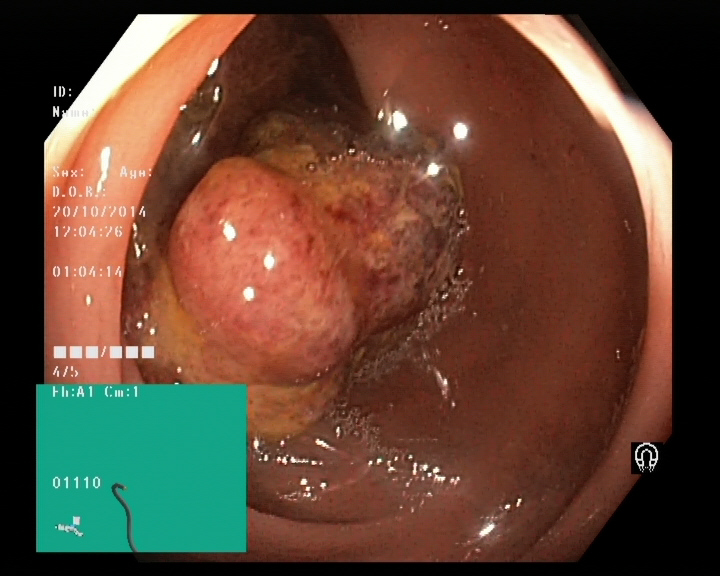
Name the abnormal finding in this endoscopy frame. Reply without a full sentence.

colon polyp